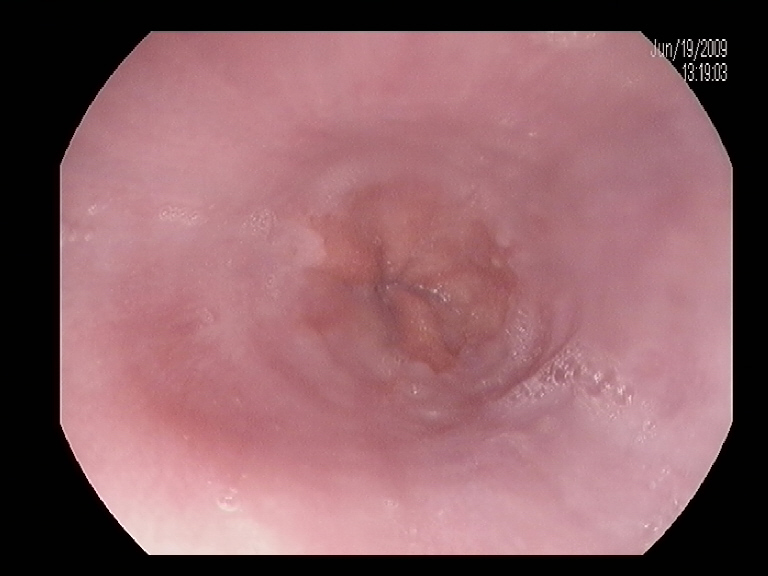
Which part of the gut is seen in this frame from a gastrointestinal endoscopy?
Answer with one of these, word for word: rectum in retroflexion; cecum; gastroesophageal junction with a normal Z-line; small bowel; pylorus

gastroesophageal junction with a normal Z-line